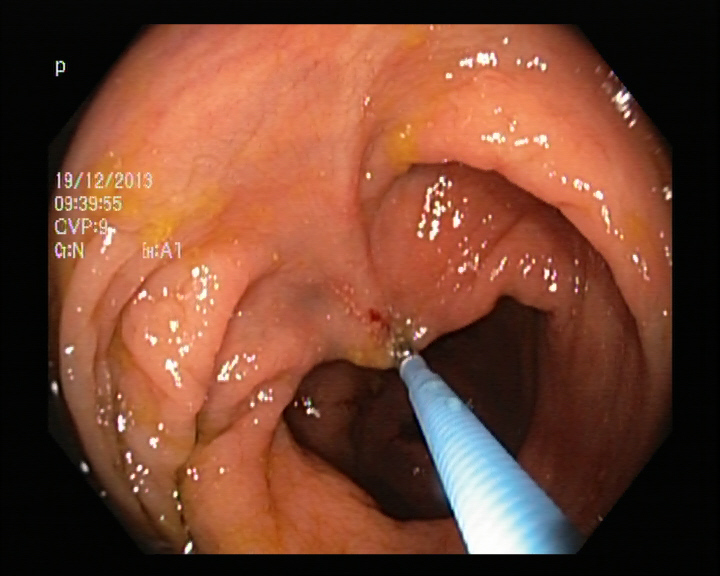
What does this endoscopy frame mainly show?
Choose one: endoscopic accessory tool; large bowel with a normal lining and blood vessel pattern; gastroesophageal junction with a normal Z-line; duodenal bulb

endoscopic accessory tool